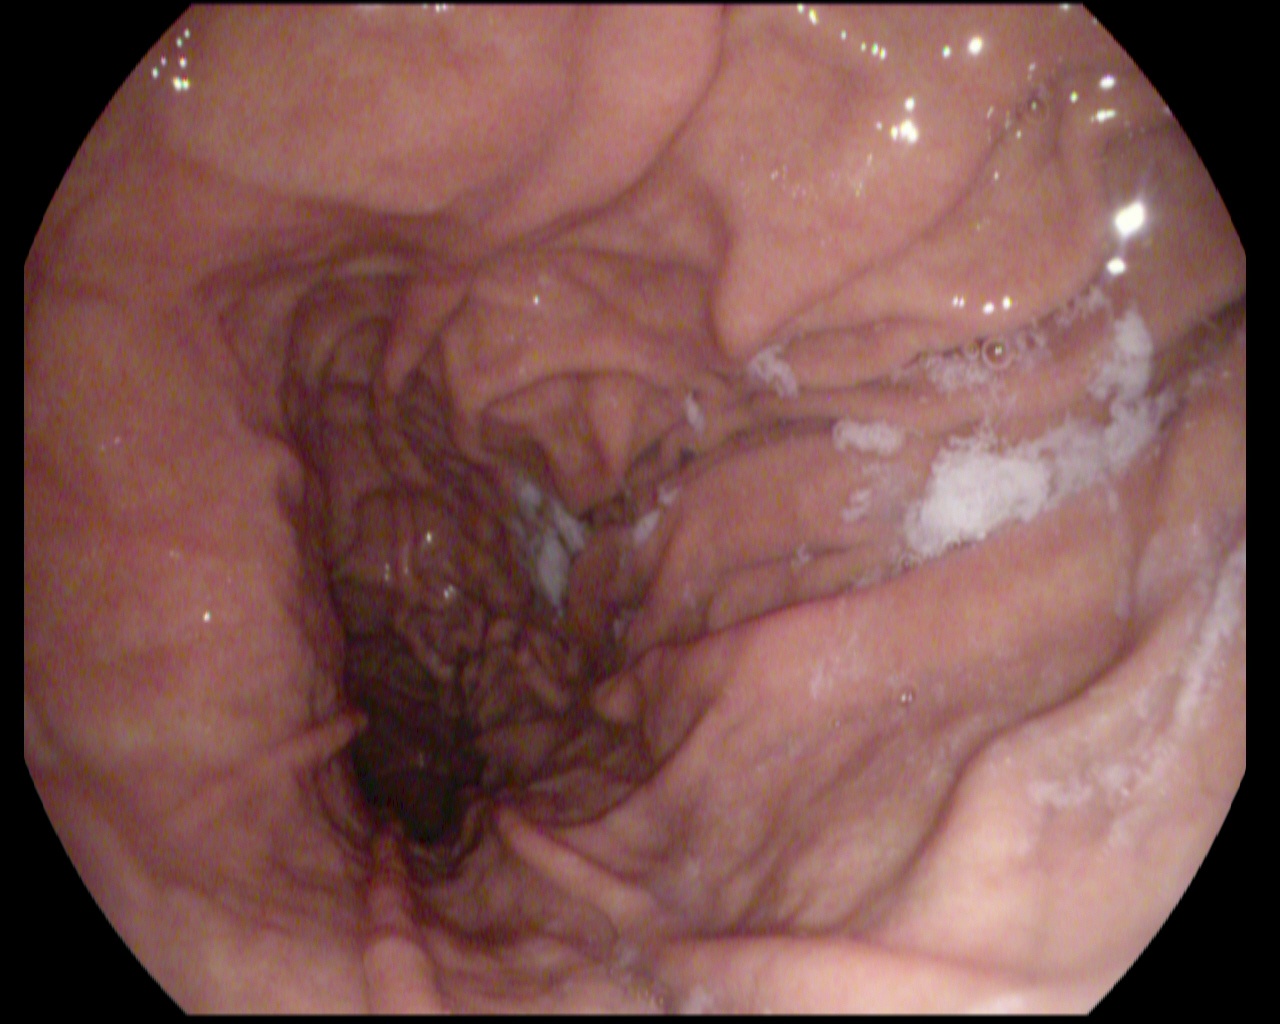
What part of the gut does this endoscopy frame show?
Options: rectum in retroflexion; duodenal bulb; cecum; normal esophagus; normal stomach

normal stomach